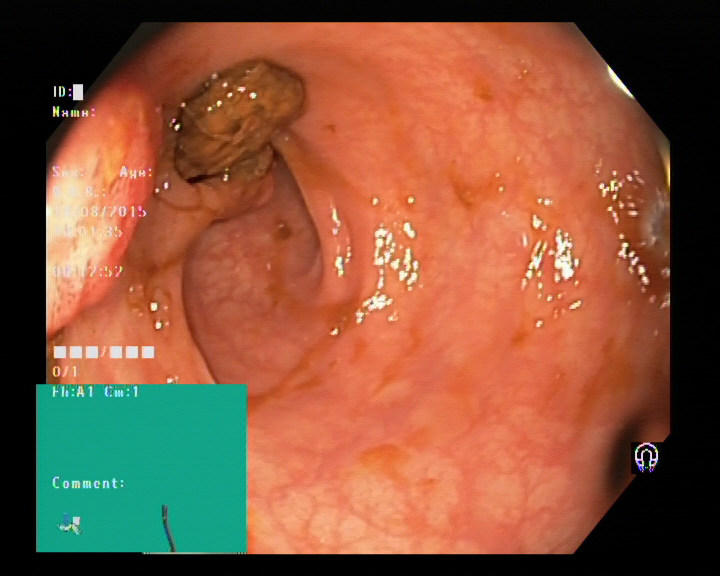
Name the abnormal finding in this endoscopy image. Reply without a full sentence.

colon polyp